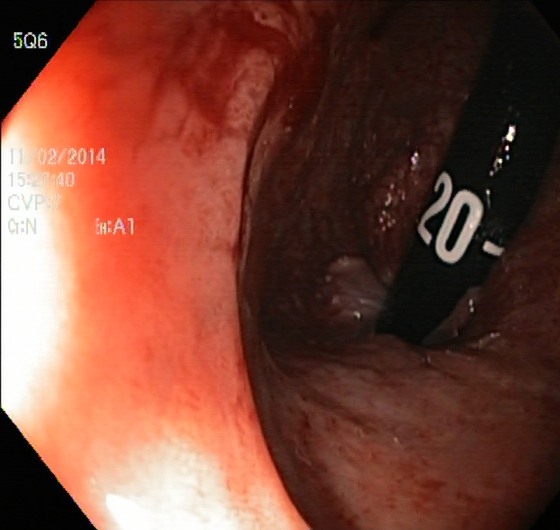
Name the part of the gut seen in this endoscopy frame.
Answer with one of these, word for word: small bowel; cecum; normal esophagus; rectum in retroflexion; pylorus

rectum in retroflexion